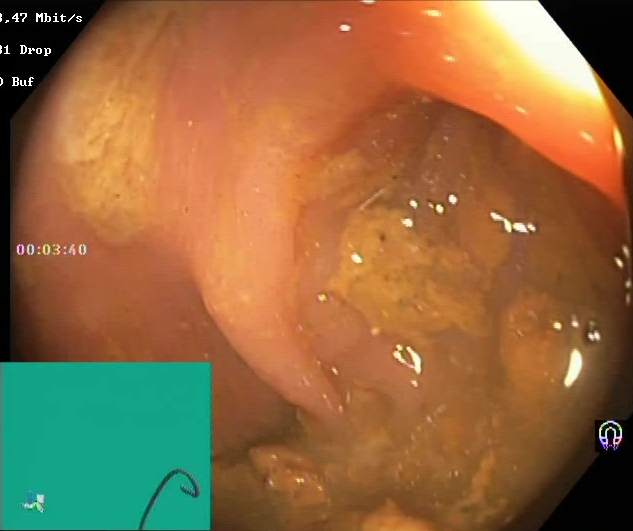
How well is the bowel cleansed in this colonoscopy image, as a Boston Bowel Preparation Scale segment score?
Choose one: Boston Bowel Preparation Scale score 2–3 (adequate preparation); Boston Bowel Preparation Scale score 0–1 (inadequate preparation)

Boston Bowel Preparation Scale score 0–1 (inadequate preparation)